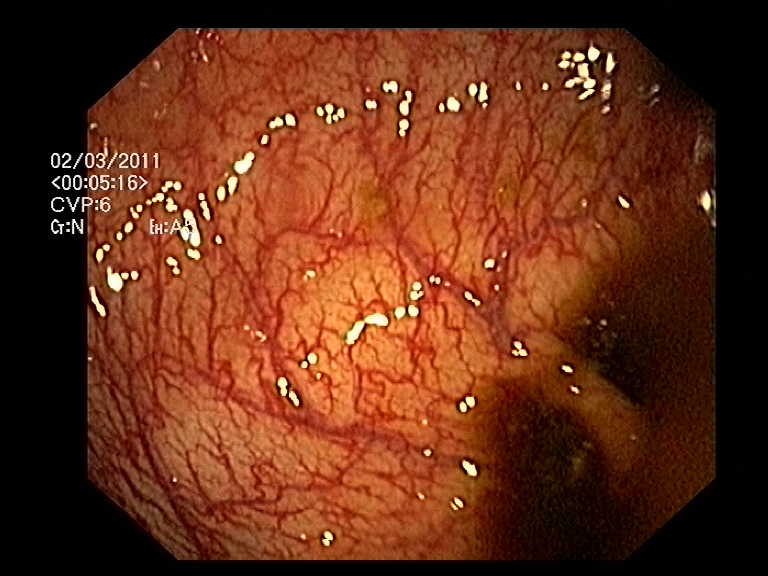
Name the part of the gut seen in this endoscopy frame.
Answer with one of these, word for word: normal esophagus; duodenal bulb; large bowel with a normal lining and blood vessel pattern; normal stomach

large bowel with a normal lining and blood vessel pattern